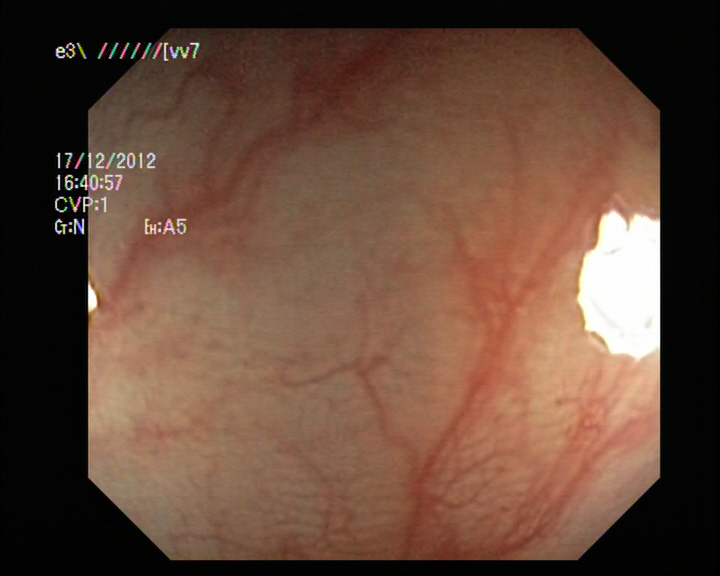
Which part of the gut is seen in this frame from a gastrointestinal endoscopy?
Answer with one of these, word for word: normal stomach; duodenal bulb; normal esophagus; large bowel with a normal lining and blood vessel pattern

large bowel with a normal lining and blood vessel pattern